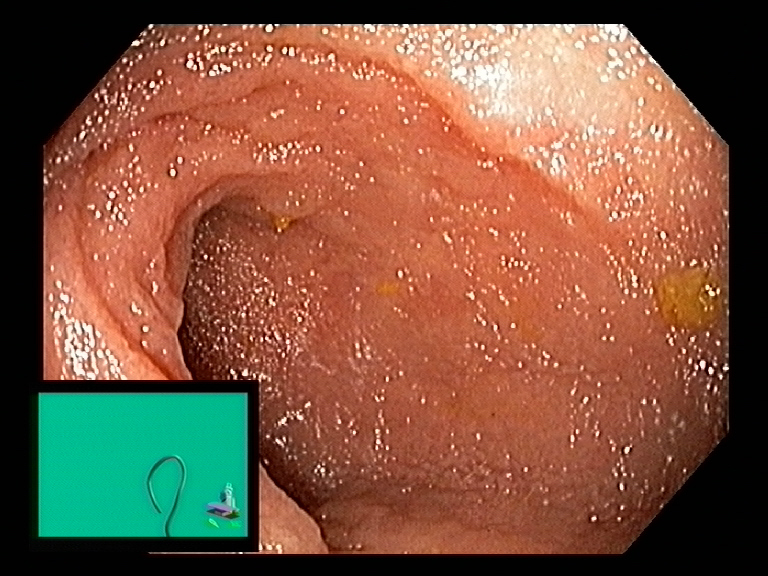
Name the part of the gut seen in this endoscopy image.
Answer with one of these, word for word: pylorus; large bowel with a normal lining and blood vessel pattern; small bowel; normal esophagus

small bowel